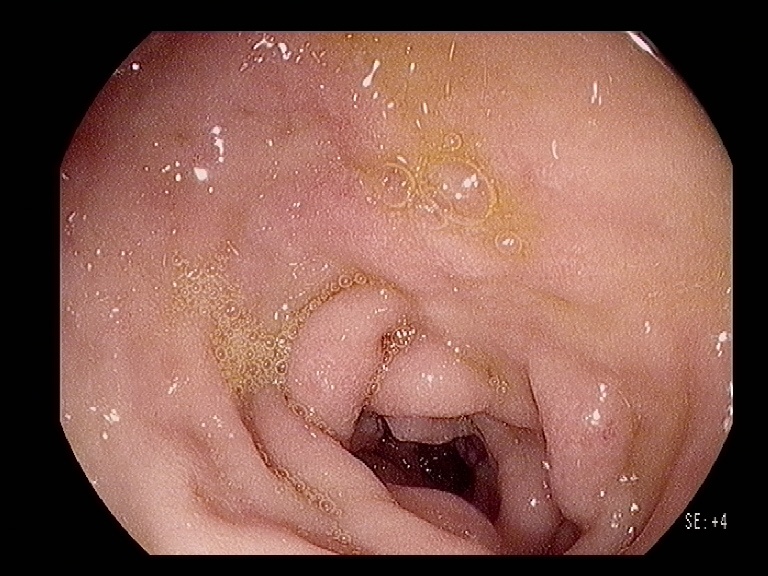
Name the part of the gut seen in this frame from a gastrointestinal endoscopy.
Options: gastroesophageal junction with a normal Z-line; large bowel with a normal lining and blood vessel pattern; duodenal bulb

duodenal bulb